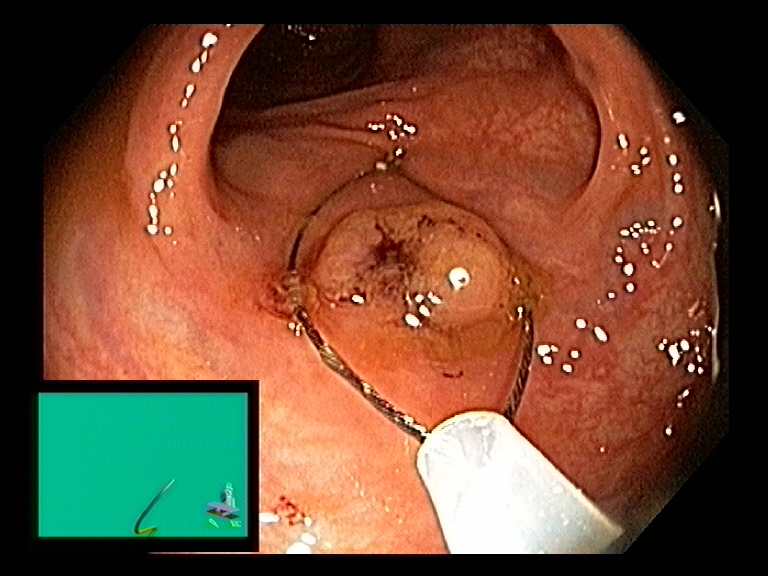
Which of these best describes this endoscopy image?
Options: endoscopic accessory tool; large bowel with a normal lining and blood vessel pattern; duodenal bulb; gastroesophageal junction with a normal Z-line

endoscopic accessory tool